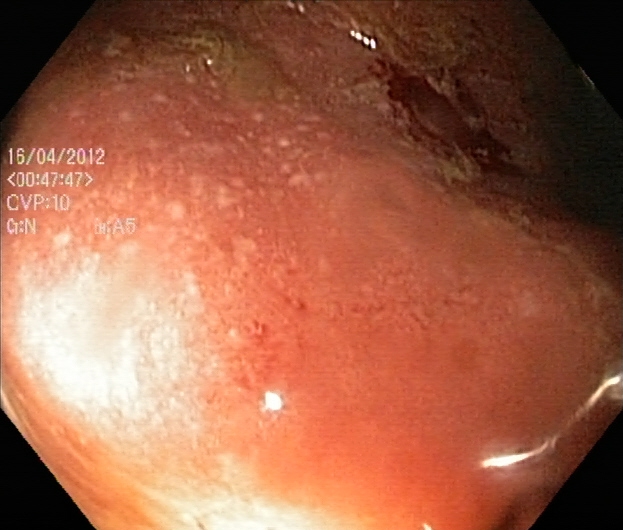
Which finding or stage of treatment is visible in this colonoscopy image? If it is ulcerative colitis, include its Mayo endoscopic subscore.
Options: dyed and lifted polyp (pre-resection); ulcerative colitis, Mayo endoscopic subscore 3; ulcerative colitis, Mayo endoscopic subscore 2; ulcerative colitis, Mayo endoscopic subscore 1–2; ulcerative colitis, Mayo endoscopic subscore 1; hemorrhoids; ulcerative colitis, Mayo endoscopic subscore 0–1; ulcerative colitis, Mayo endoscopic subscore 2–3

ulcerative colitis, Mayo endoscopic subscore 2